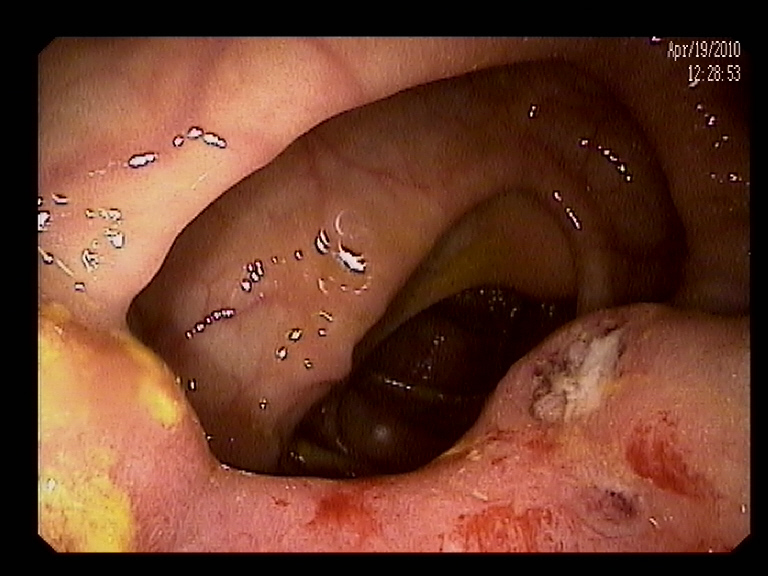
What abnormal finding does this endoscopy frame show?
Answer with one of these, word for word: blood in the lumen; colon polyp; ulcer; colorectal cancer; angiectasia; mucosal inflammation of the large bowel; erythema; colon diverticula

colorectal cancer